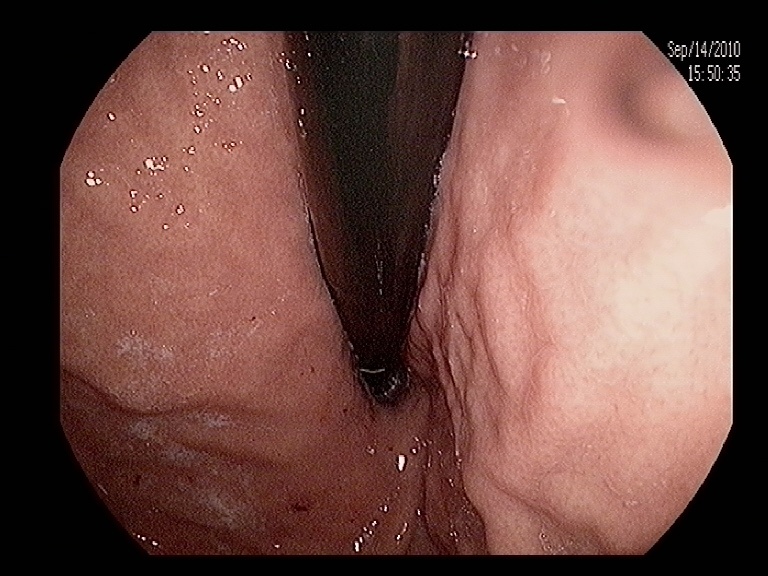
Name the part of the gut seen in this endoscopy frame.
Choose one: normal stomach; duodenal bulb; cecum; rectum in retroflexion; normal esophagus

normal stomach